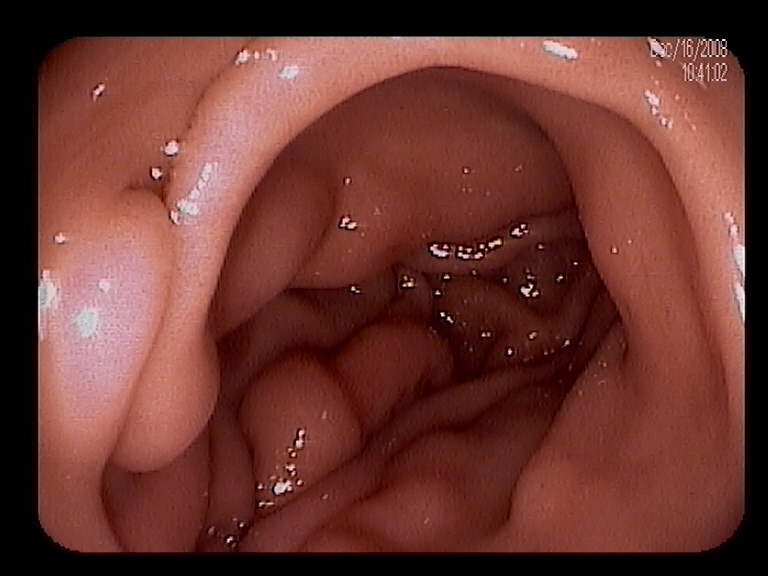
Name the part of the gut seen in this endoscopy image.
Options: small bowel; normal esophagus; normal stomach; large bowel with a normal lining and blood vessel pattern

normal stomach